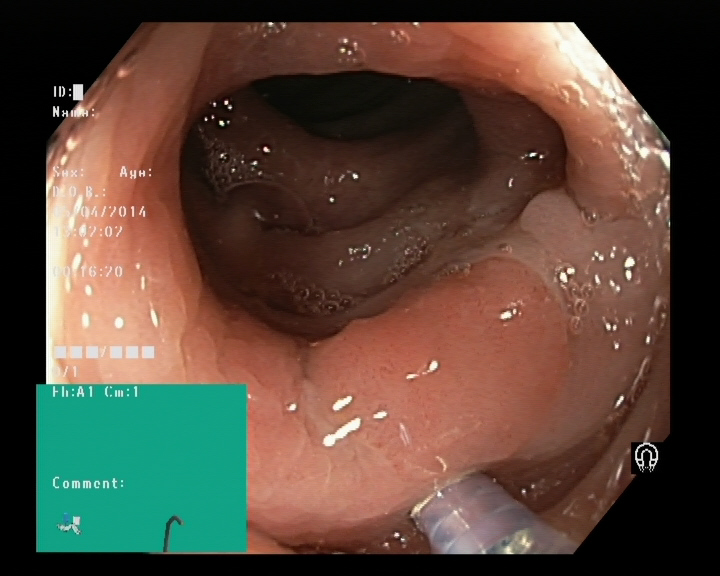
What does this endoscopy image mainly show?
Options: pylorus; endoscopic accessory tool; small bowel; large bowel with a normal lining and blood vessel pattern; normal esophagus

endoscopic accessory tool